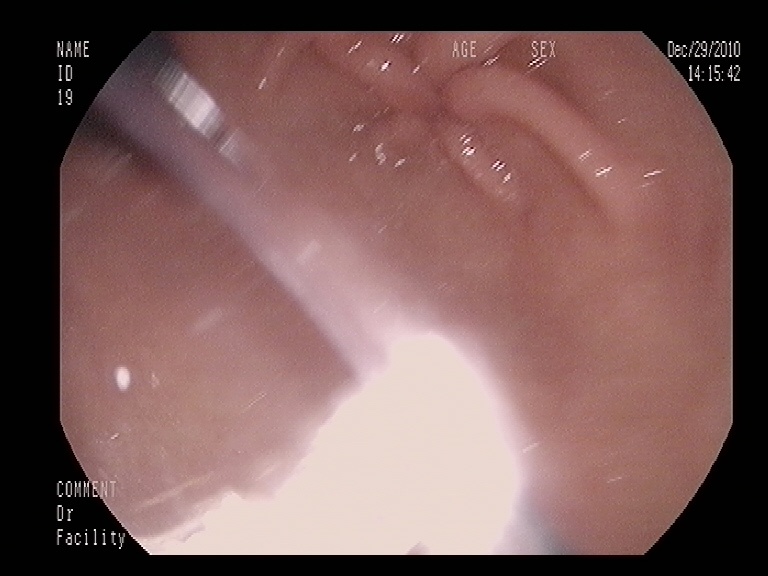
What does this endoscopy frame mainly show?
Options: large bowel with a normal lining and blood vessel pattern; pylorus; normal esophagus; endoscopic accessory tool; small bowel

pylorus